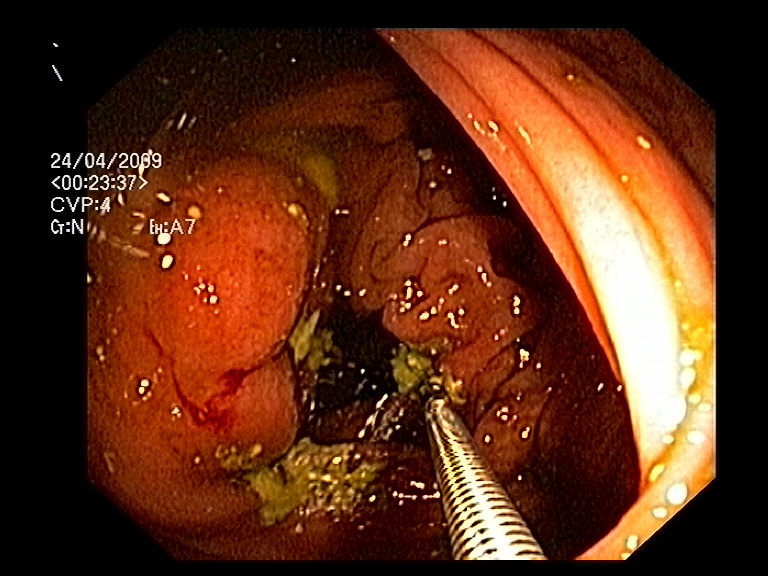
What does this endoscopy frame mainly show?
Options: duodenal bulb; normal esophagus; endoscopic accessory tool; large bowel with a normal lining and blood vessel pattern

endoscopic accessory tool